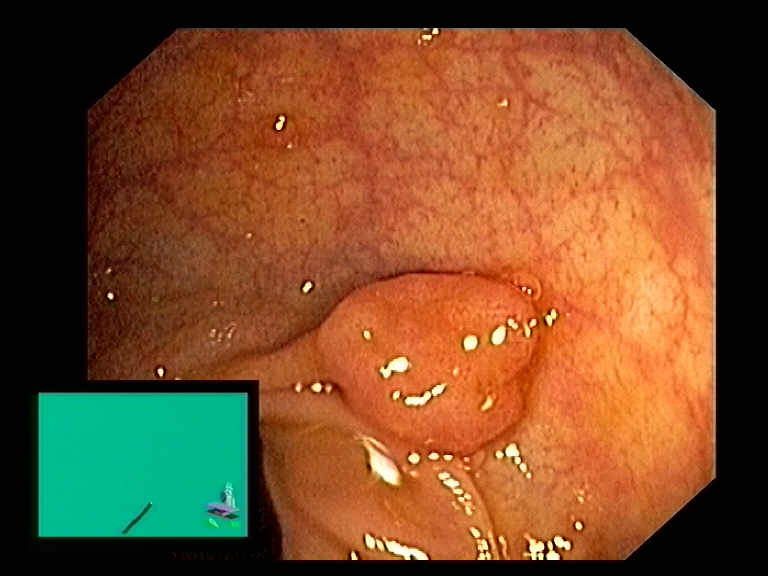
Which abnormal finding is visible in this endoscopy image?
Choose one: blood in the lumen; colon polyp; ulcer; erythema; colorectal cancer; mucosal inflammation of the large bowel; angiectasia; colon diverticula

colon polyp